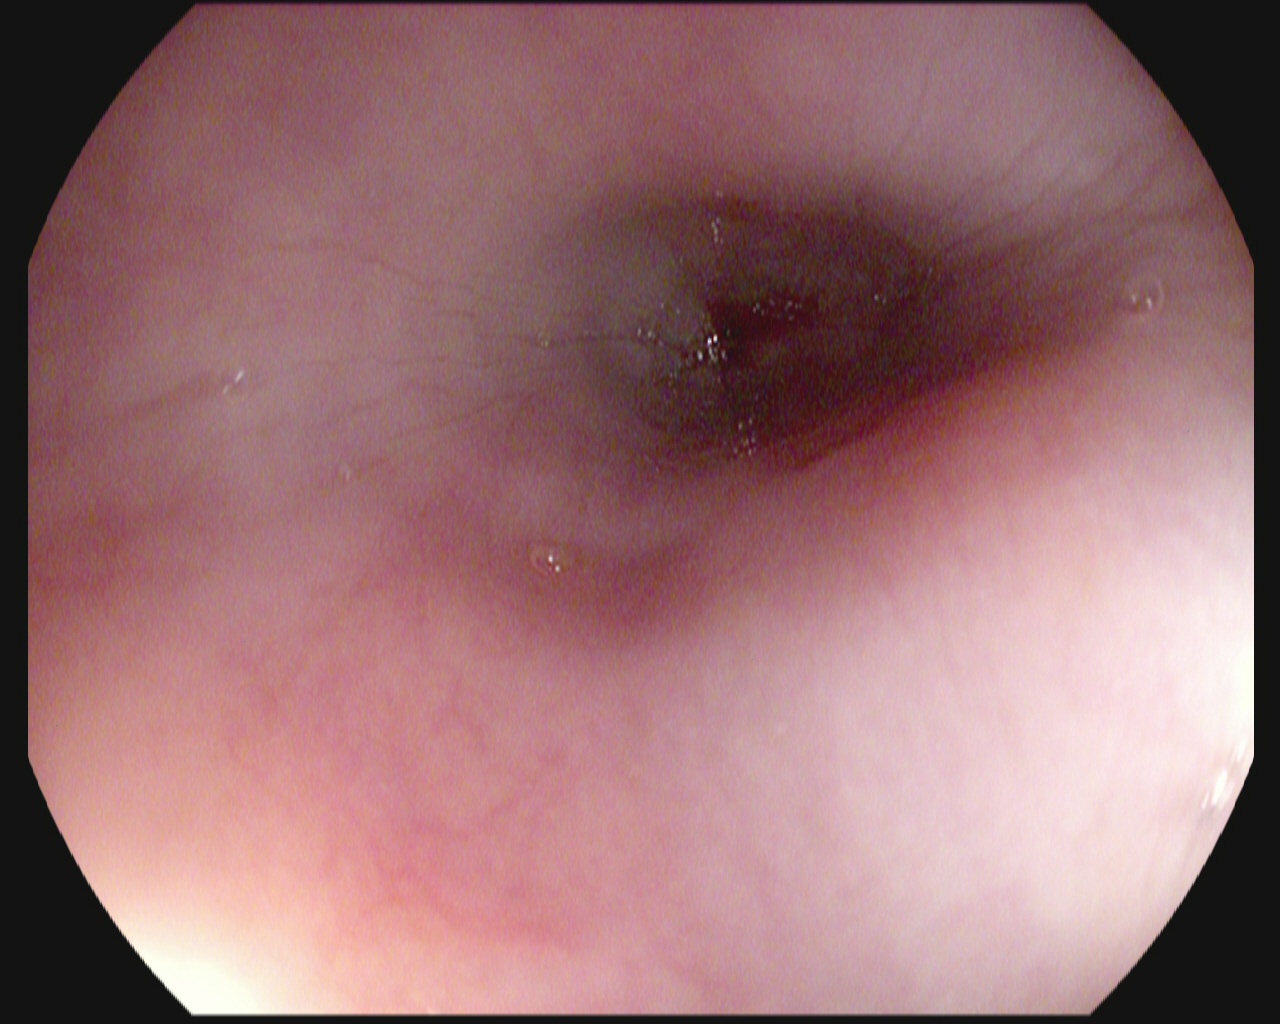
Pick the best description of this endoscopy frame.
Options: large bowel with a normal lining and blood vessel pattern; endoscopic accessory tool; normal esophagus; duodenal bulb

normal esophagus